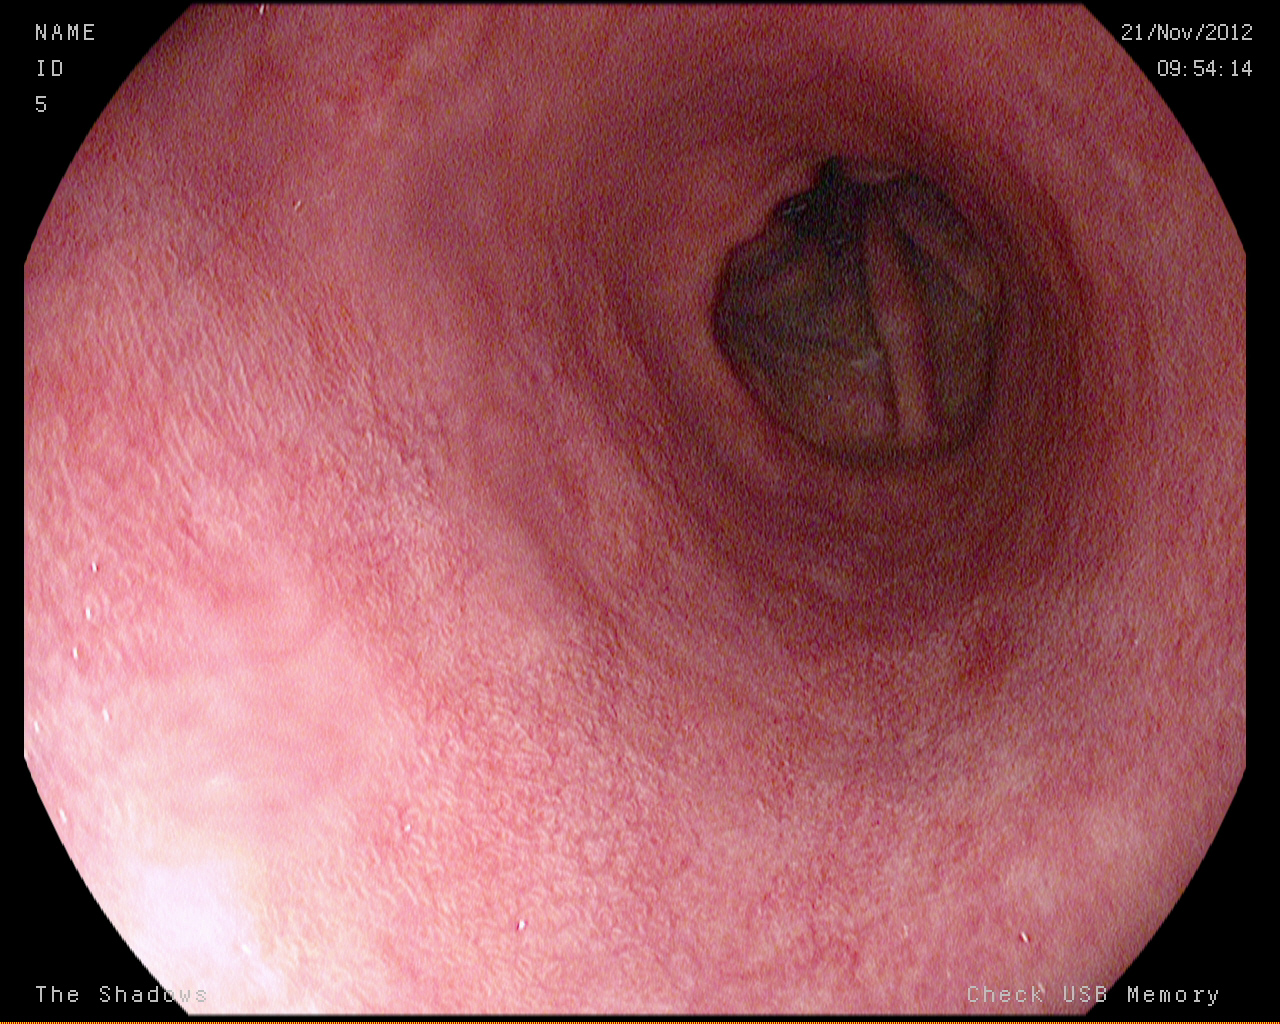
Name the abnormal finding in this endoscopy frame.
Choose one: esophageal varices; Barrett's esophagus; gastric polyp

Barrett's esophagus